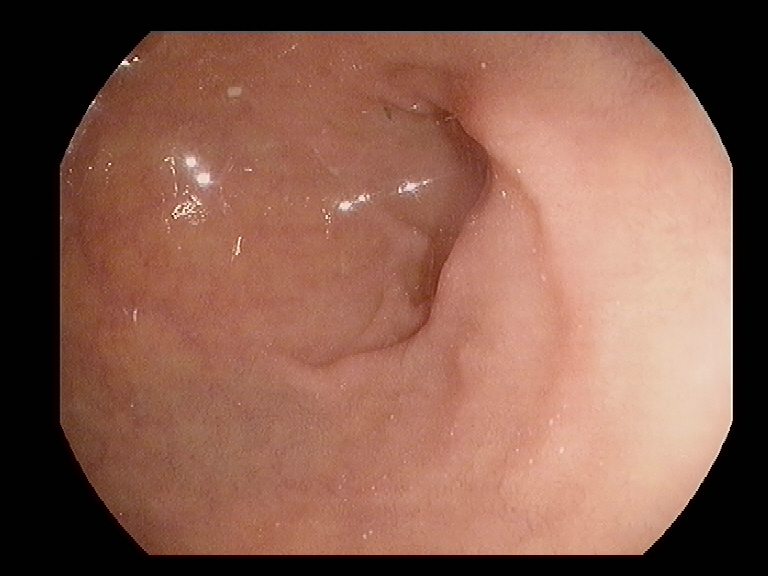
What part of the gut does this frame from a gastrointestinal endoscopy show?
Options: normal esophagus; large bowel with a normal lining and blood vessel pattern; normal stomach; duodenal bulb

duodenal bulb